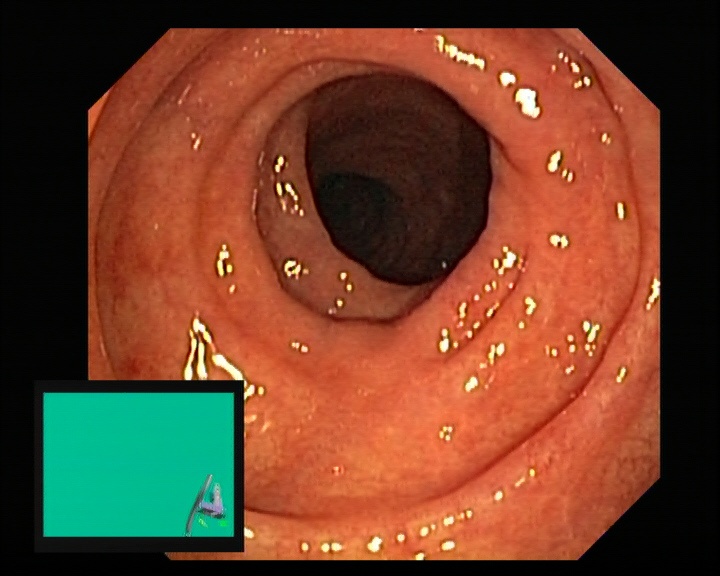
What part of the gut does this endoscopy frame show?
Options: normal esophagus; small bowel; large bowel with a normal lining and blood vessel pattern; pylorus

large bowel with a normal lining and blood vessel pattern